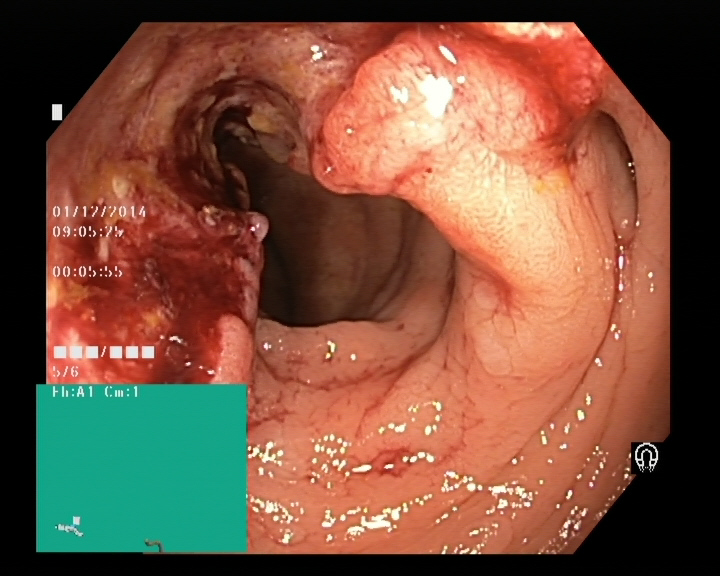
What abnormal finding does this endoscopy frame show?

colorectal cancer